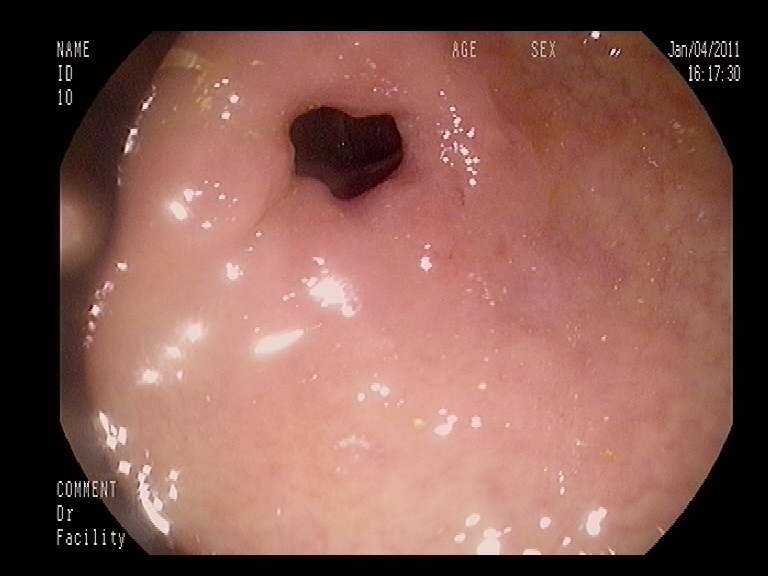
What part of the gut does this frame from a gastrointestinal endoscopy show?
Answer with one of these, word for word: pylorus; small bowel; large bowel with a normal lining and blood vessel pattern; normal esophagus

pylorus